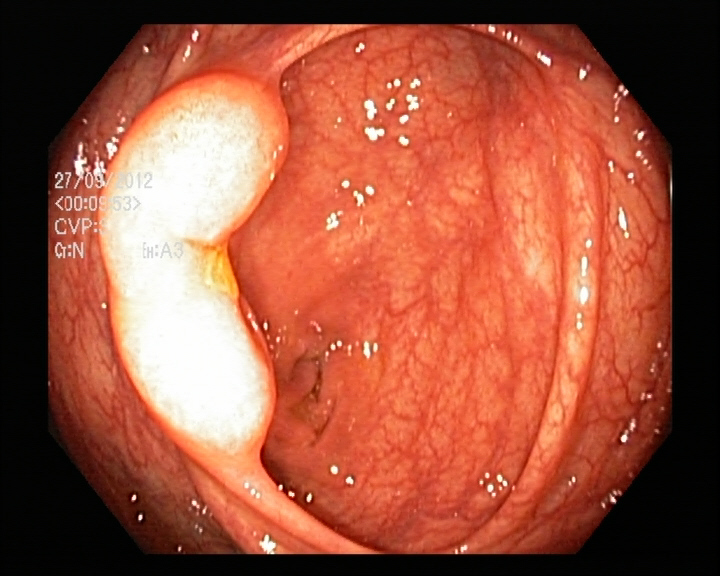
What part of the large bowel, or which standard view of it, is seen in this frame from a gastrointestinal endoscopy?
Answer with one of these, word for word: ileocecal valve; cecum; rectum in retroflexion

ileocecal valve